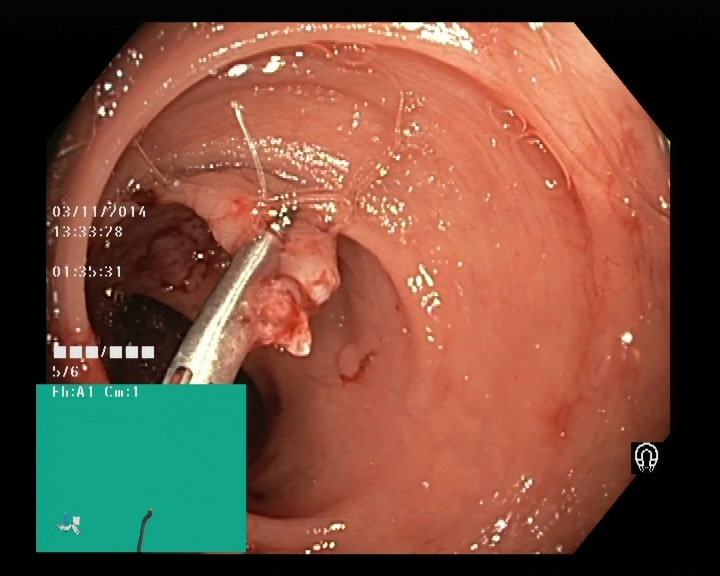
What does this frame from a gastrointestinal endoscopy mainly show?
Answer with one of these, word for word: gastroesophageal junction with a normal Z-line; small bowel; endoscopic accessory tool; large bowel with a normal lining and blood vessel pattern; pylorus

endoscopic accessory tool